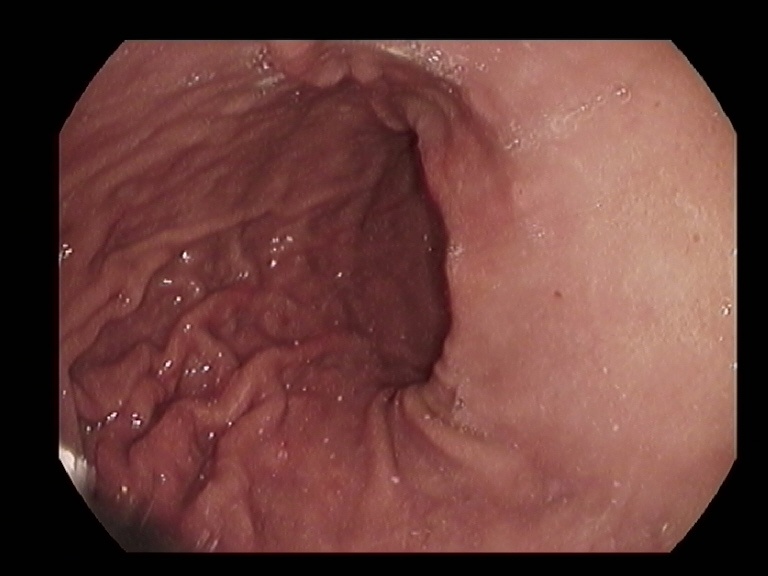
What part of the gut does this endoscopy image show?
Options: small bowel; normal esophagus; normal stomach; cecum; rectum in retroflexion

normal stomach